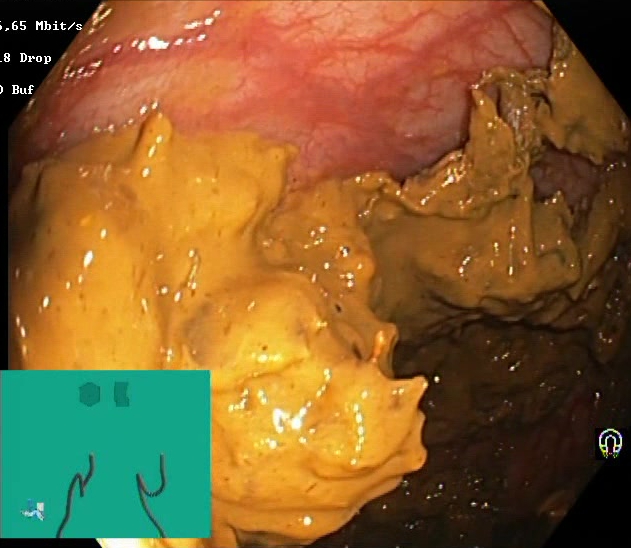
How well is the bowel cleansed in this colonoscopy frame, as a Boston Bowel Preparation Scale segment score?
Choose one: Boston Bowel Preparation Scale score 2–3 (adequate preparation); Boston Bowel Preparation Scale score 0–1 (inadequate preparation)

Boston Bowel Preparation Scale score 0–1 (inadequate preparation)